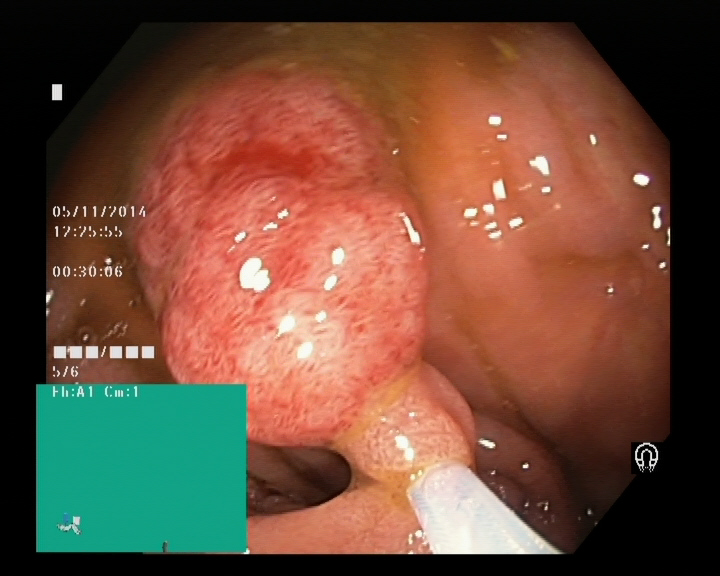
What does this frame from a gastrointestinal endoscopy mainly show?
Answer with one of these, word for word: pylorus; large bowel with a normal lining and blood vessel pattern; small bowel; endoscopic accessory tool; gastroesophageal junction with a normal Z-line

endoscopic accessory tool